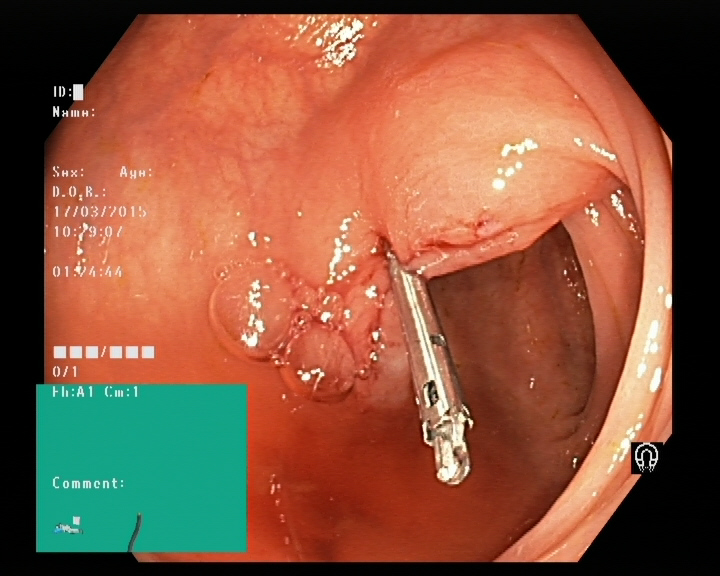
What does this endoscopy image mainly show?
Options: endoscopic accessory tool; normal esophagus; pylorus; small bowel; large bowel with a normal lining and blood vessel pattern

endoscopic accessory tool